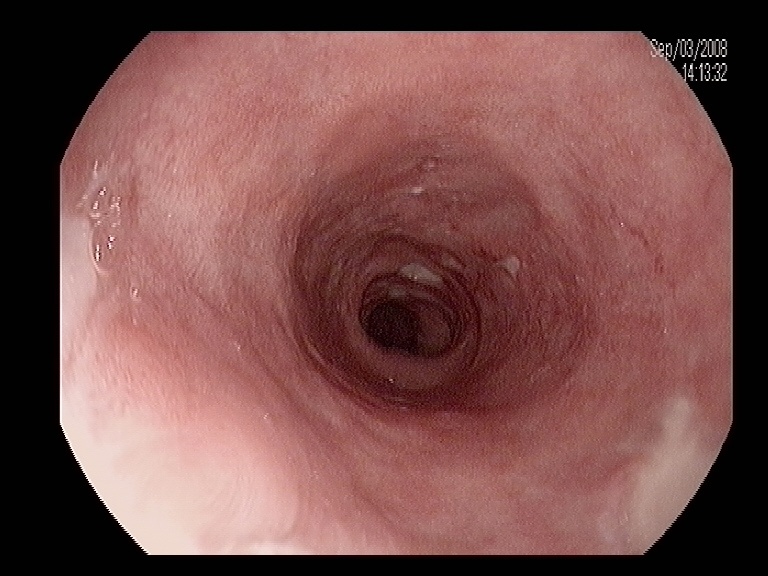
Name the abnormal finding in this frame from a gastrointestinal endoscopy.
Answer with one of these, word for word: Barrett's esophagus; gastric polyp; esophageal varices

Barrett's esophagus